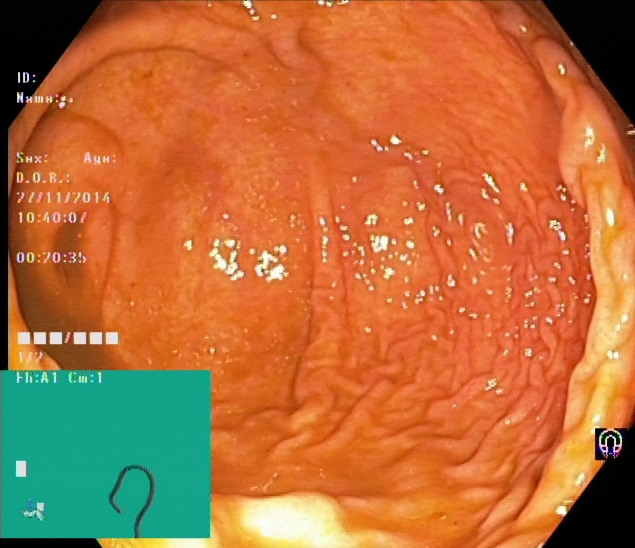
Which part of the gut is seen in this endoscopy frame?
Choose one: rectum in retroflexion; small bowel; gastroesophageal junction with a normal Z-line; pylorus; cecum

cecum